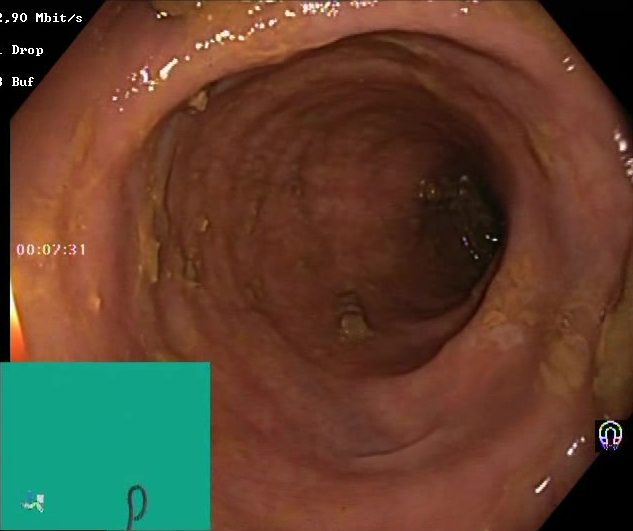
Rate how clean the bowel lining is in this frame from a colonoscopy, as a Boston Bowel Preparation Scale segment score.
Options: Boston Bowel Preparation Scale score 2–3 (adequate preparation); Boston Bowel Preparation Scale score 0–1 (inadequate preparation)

Boston Bowel Preparation Scale score 2–3 (adequate preparation)